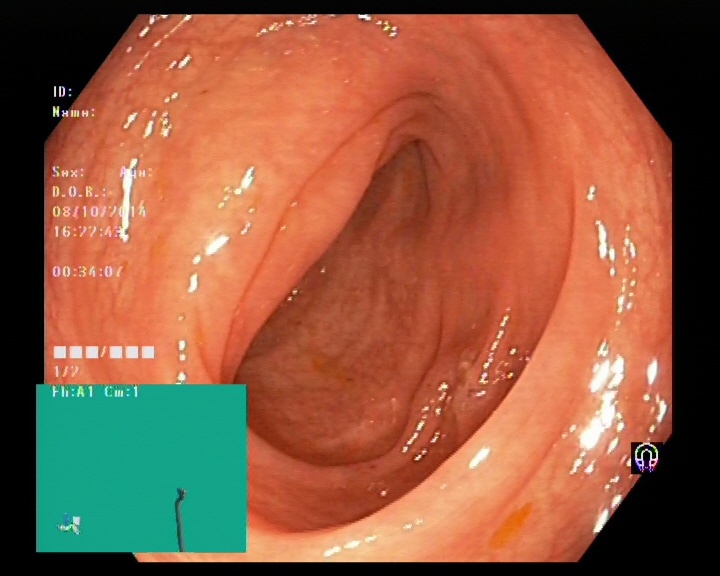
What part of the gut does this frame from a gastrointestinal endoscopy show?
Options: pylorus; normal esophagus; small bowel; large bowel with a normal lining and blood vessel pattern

large bowel with a normal lining and blood vessel pattern